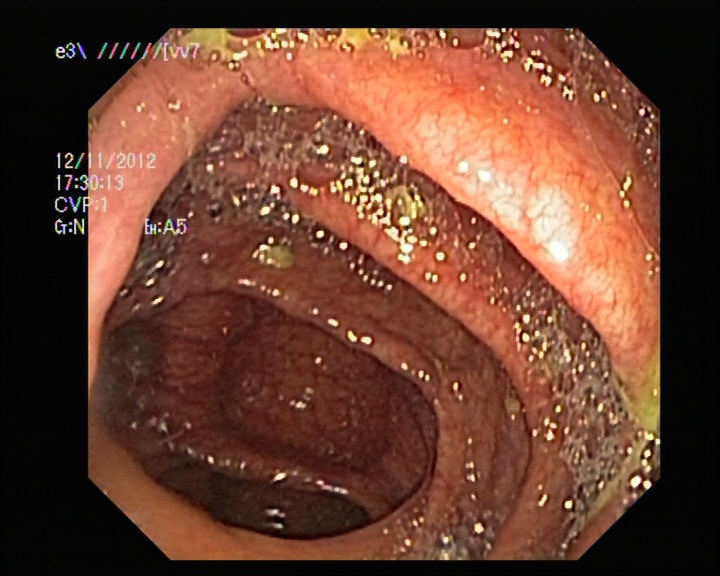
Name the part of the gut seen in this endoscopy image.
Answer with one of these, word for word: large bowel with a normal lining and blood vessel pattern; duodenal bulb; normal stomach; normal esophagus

large bowel with a normal lining and blood vessel pattern